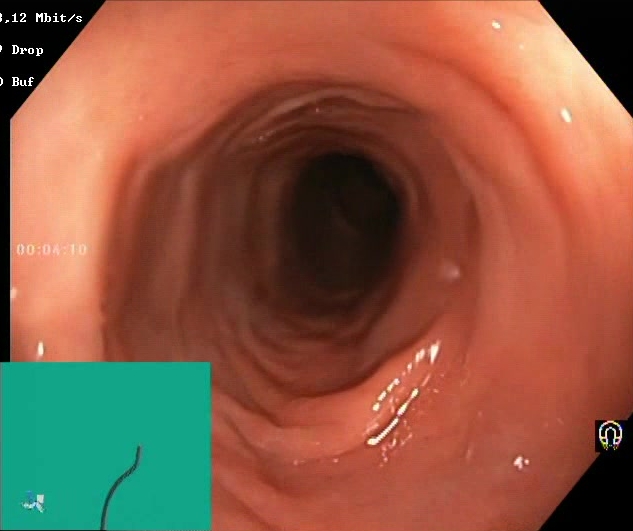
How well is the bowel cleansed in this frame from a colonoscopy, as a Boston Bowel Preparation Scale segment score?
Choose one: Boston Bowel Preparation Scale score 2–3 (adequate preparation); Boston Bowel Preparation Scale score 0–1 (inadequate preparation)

Boston Bowel Preparation Scale score 2–3 (adequate preparation)